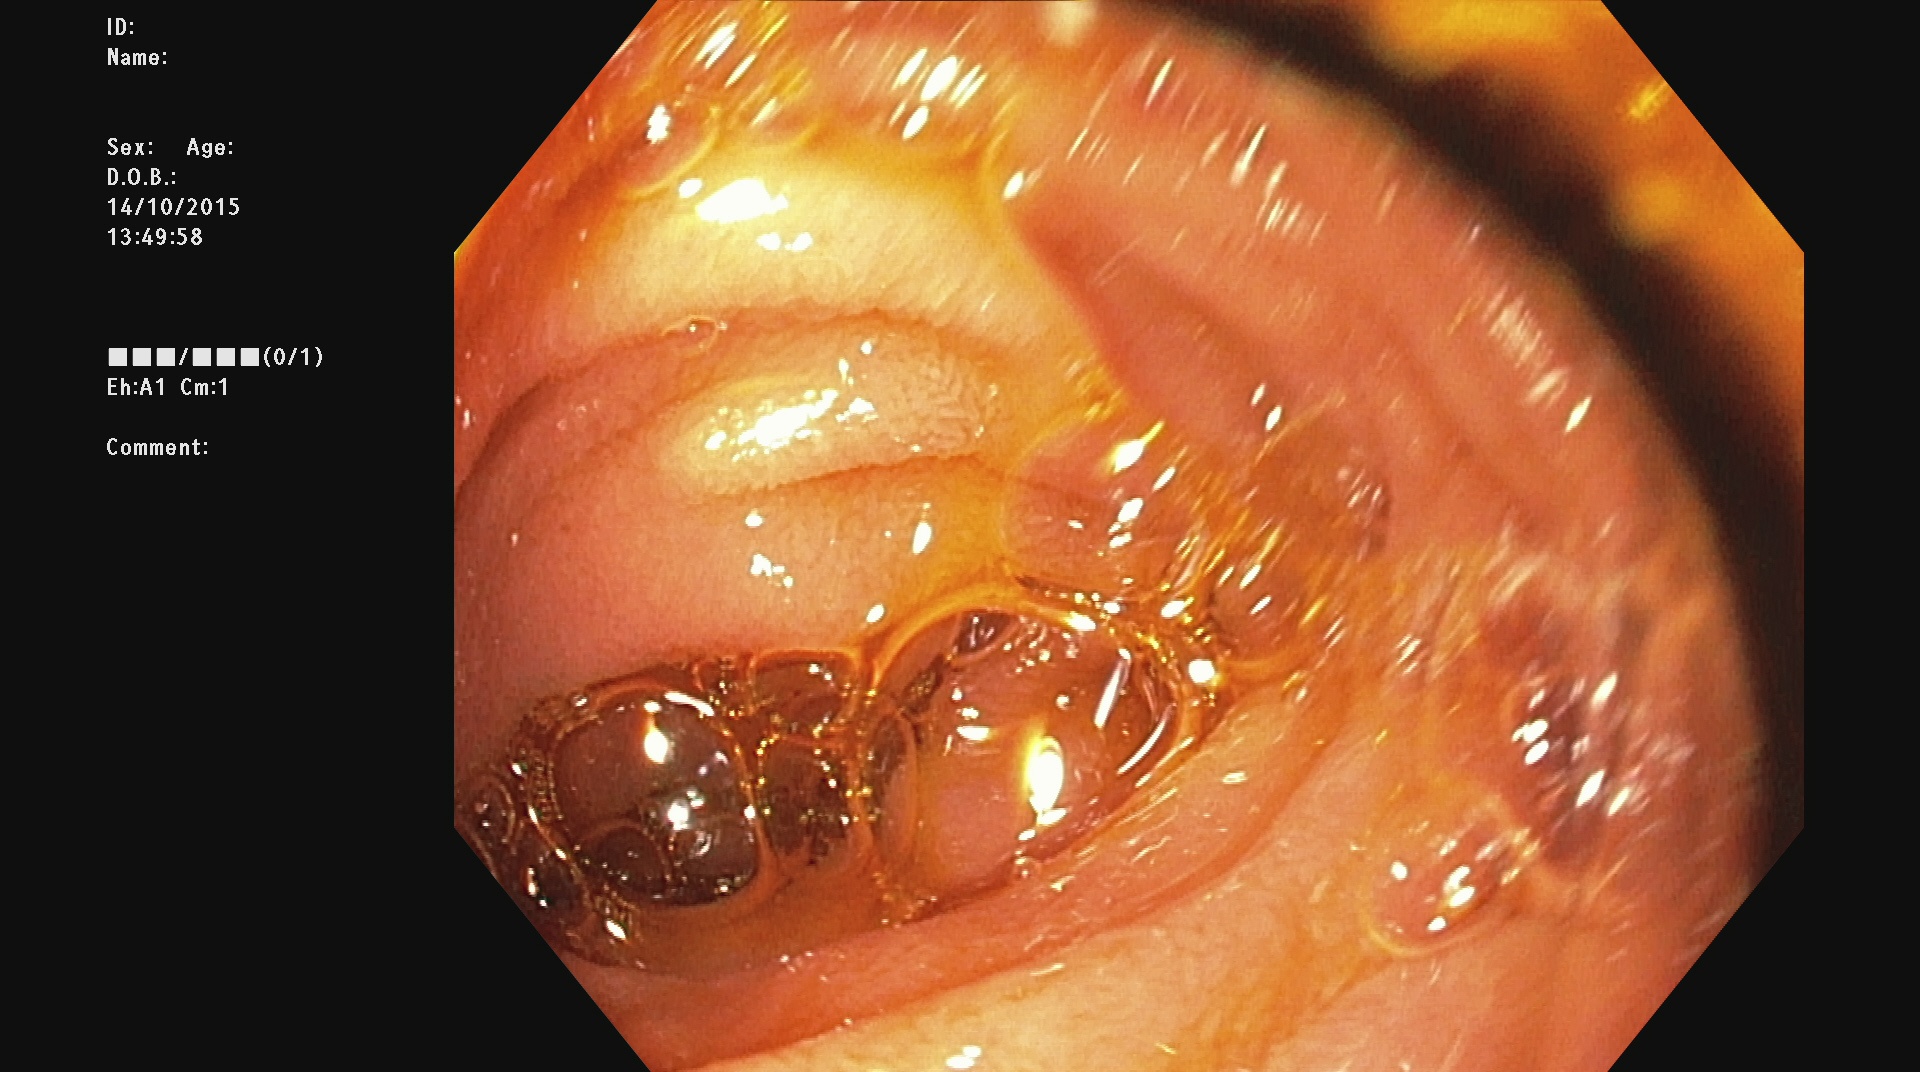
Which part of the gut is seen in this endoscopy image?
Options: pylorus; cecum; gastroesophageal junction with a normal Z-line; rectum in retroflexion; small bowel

small bowel